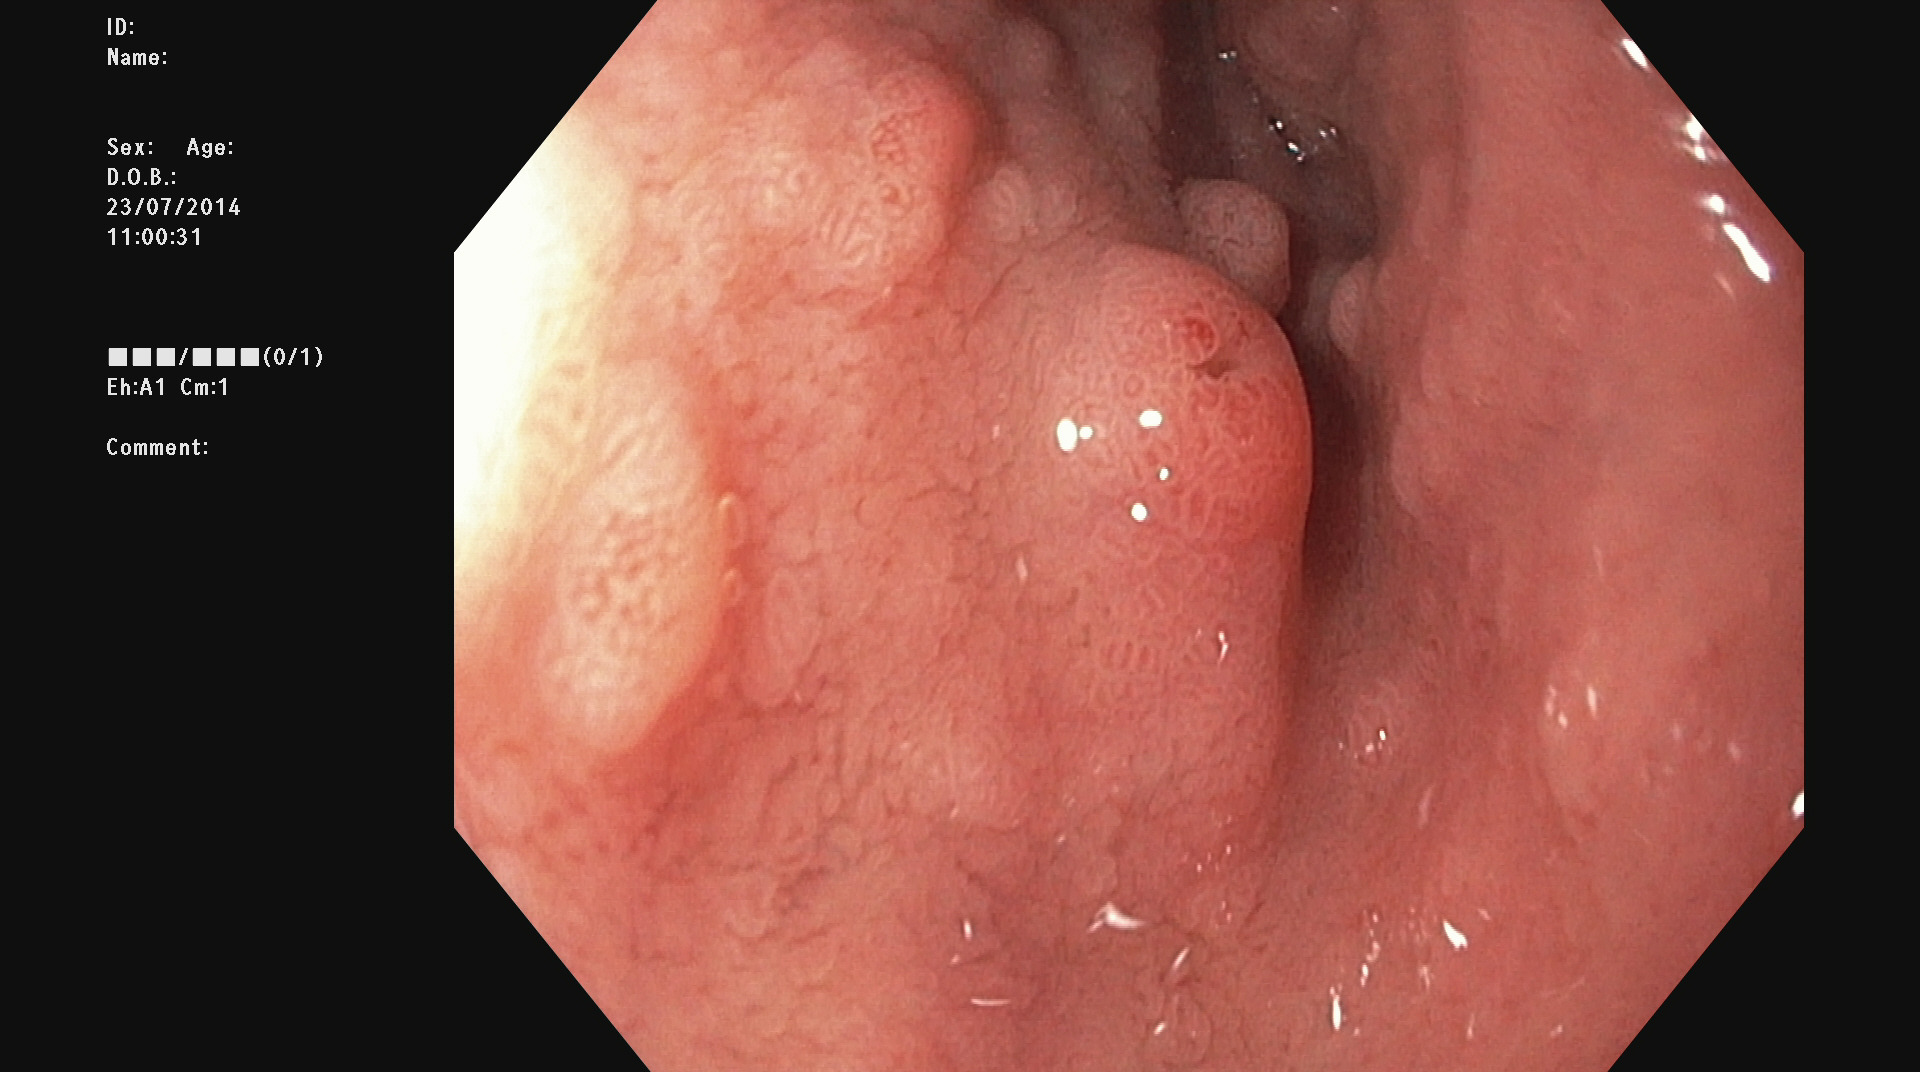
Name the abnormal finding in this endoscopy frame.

colon polyp